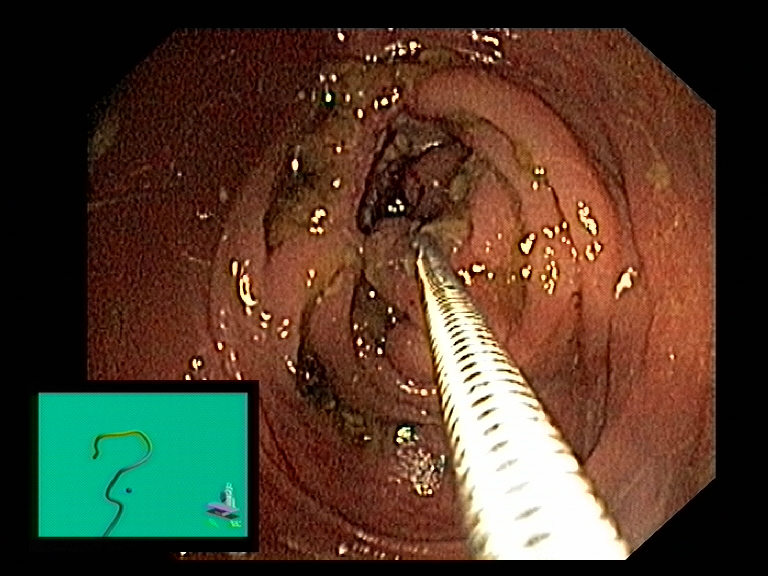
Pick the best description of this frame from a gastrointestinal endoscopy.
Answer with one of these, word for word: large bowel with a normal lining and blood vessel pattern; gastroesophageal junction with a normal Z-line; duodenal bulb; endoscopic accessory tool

endoscopic accessory tool